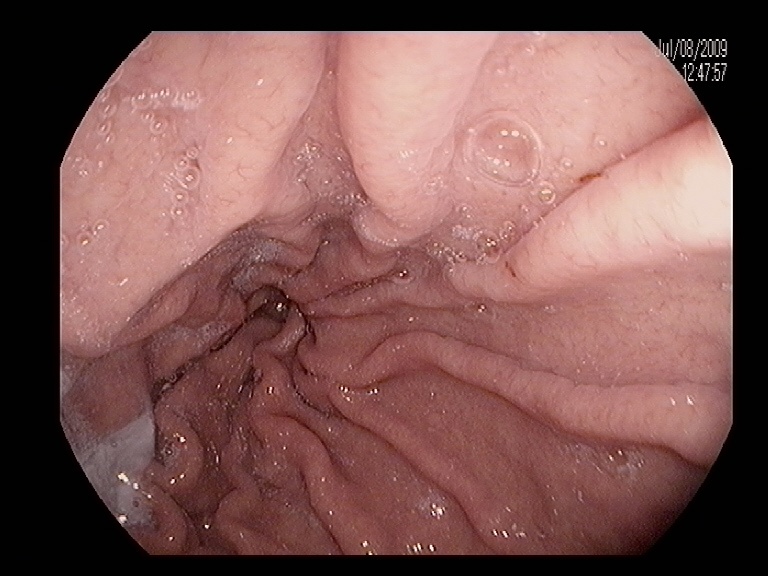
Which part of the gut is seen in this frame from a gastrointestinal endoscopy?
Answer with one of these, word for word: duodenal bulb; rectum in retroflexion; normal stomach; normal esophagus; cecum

normal stomach